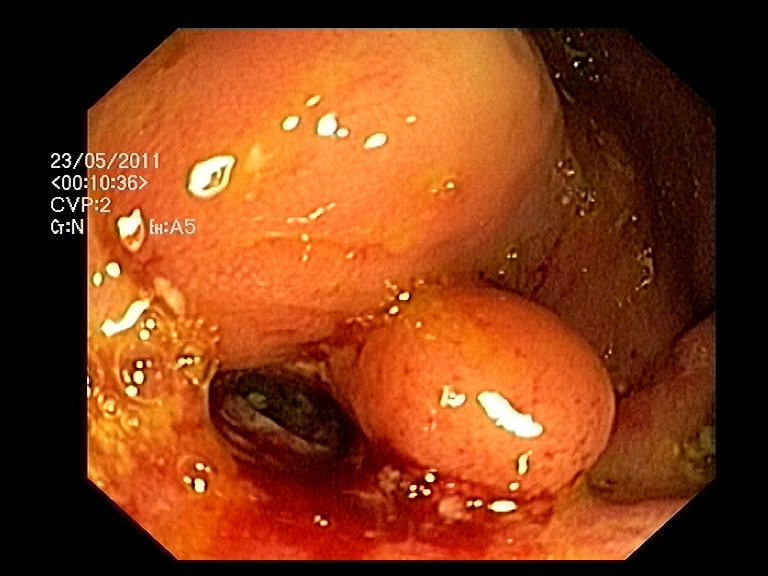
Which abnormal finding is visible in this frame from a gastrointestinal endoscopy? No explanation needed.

colorectal cancer